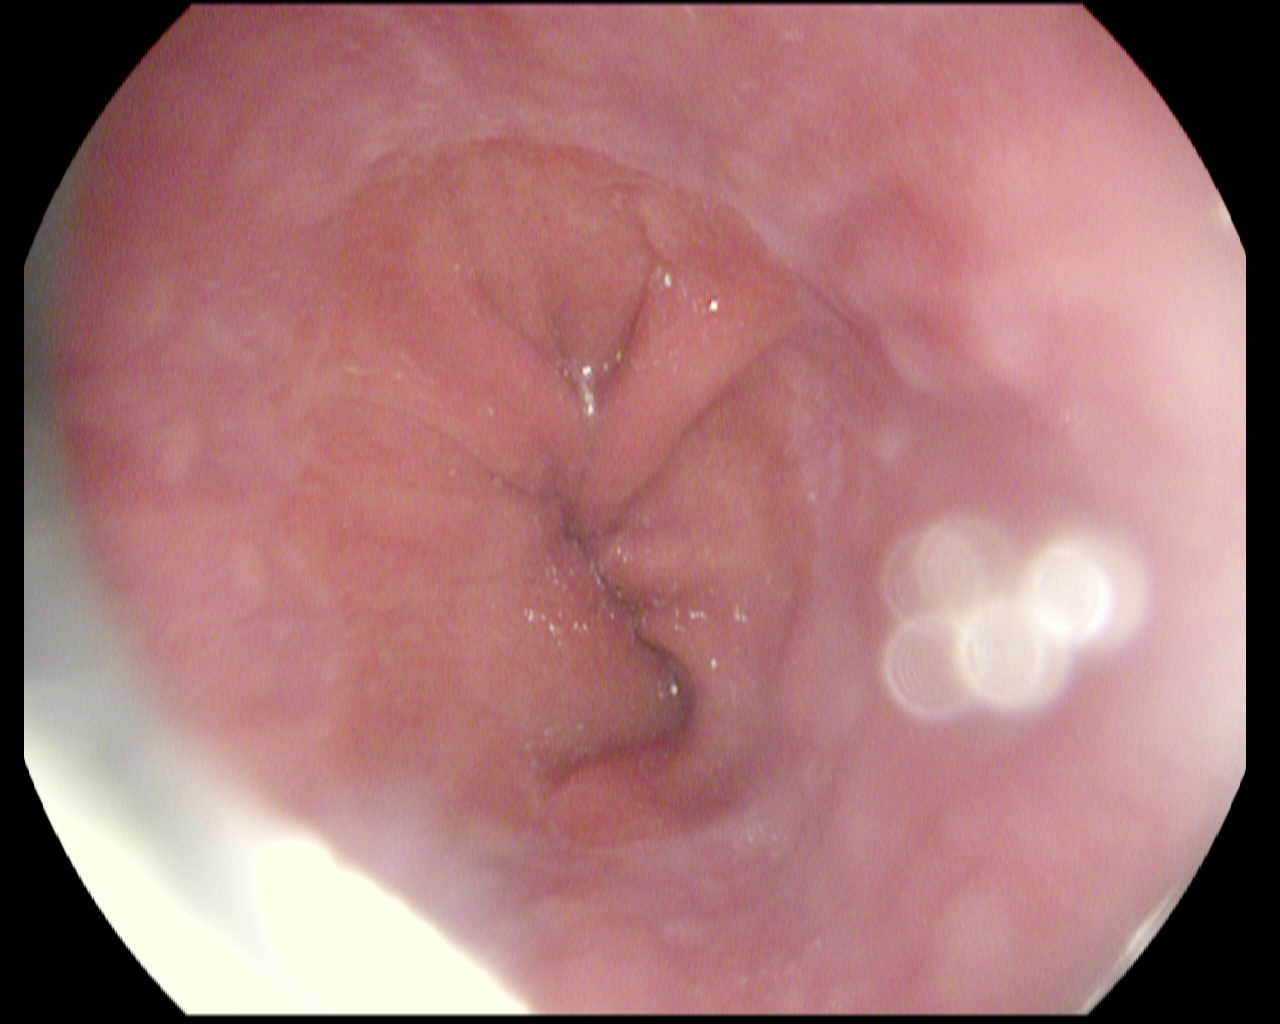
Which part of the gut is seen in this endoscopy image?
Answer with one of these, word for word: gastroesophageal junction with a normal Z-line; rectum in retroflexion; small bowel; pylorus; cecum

gastroesophageal junction with a normal Z-line